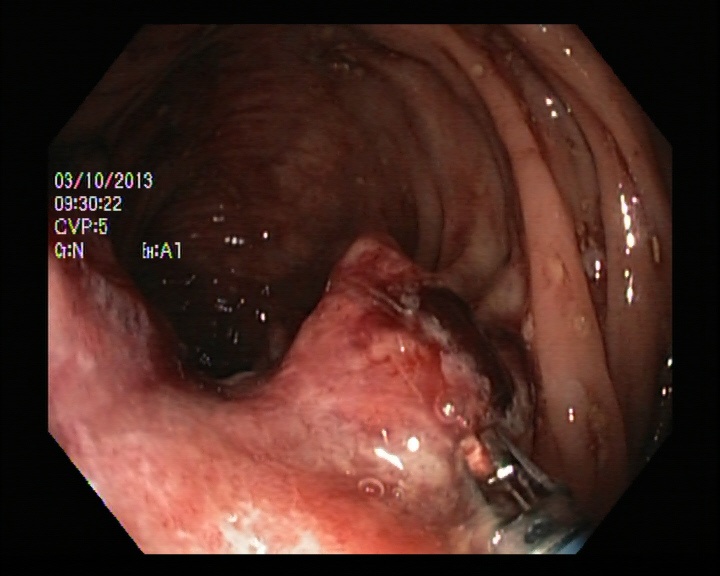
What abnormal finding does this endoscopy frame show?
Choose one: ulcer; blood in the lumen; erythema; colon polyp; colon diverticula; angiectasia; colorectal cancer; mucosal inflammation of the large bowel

colorectal cancer